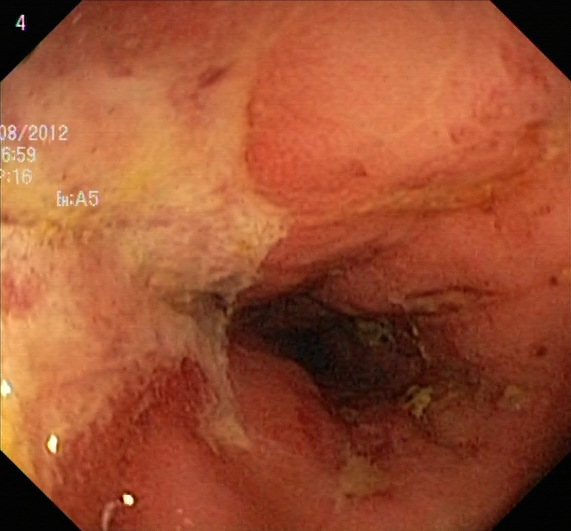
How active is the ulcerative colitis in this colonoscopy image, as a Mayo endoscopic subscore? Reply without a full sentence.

ulcerative colitis, Mayo endoscopic subscore 3